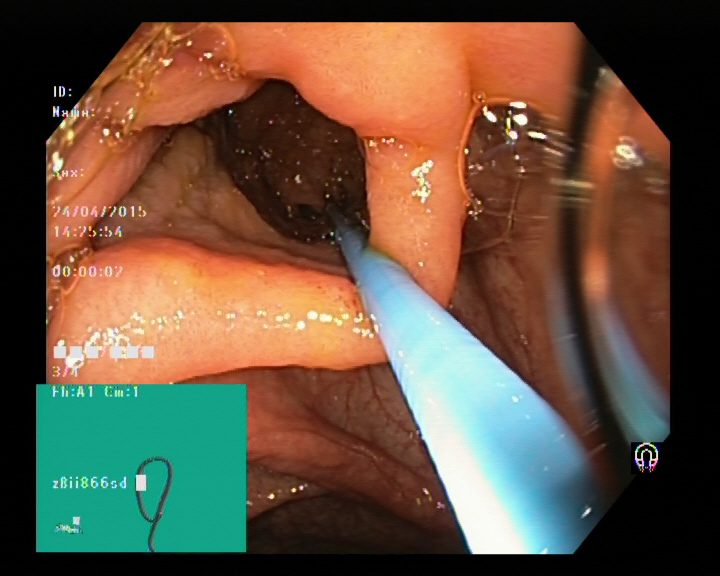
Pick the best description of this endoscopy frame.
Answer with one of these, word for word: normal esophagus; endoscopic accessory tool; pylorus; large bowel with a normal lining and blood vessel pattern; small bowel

endoscopic accessory tool